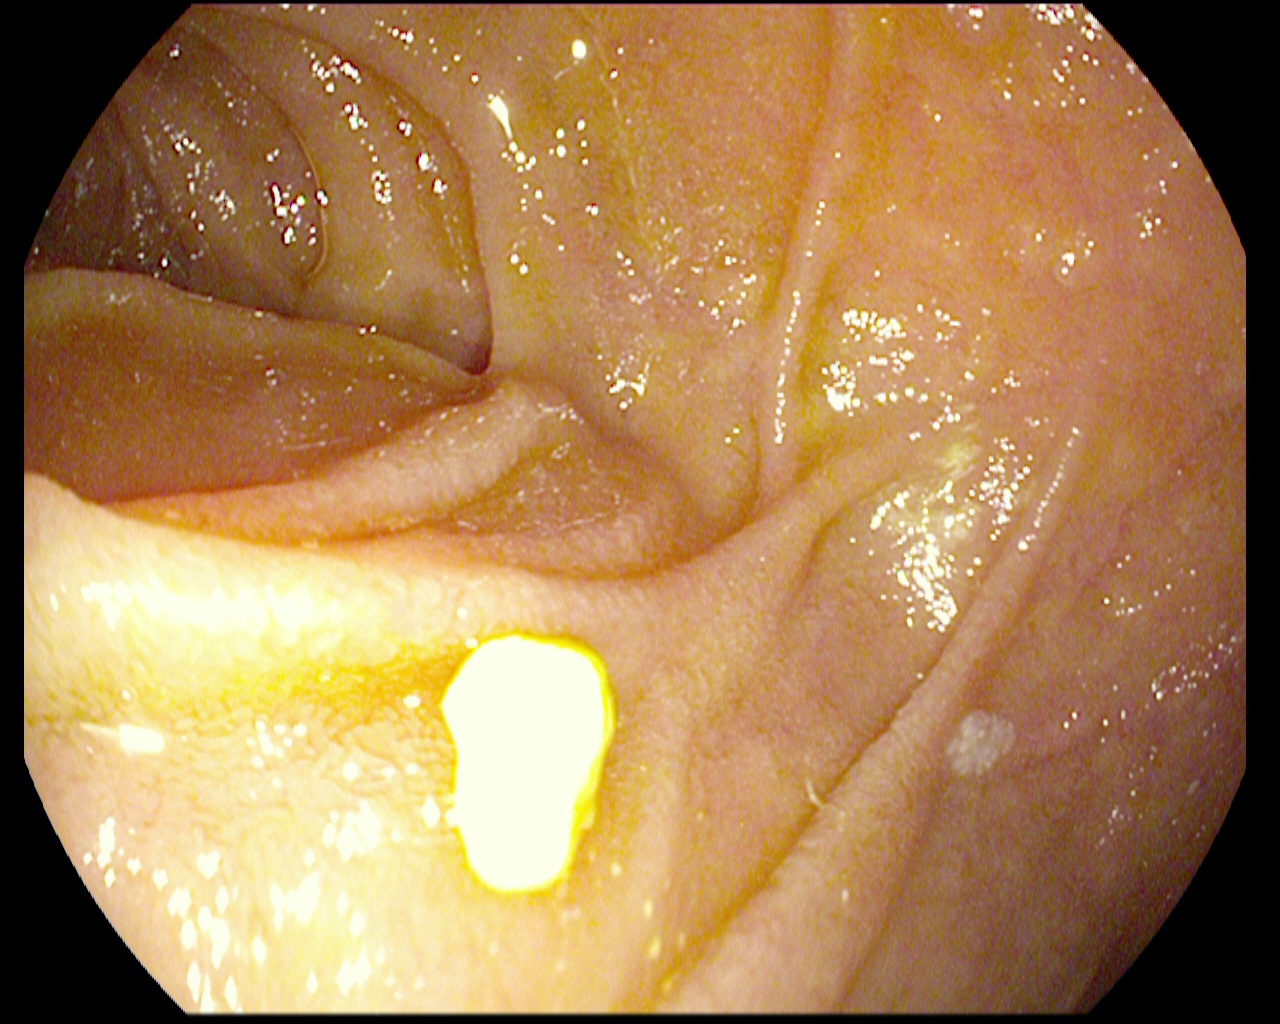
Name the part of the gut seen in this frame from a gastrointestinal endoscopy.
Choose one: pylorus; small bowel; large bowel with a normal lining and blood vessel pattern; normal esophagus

small bowel